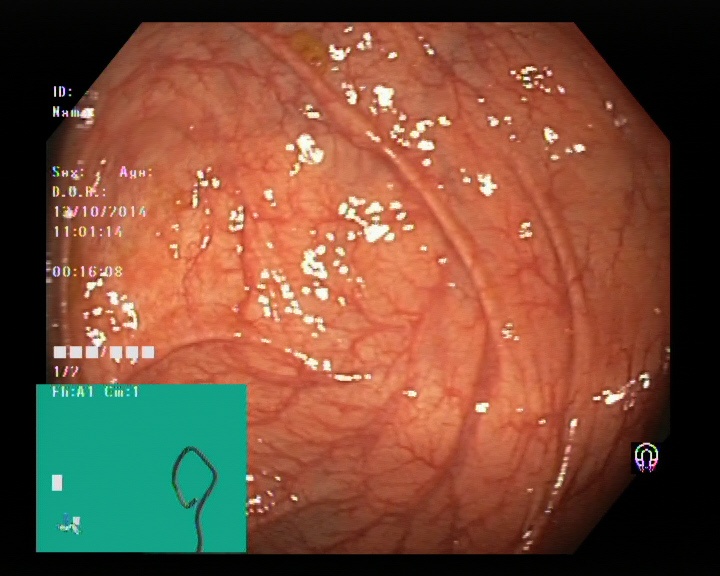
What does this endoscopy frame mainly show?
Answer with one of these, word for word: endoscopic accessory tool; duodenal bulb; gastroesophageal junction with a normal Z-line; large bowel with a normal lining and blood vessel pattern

large bowel with a normal lining and blood vessel pattern